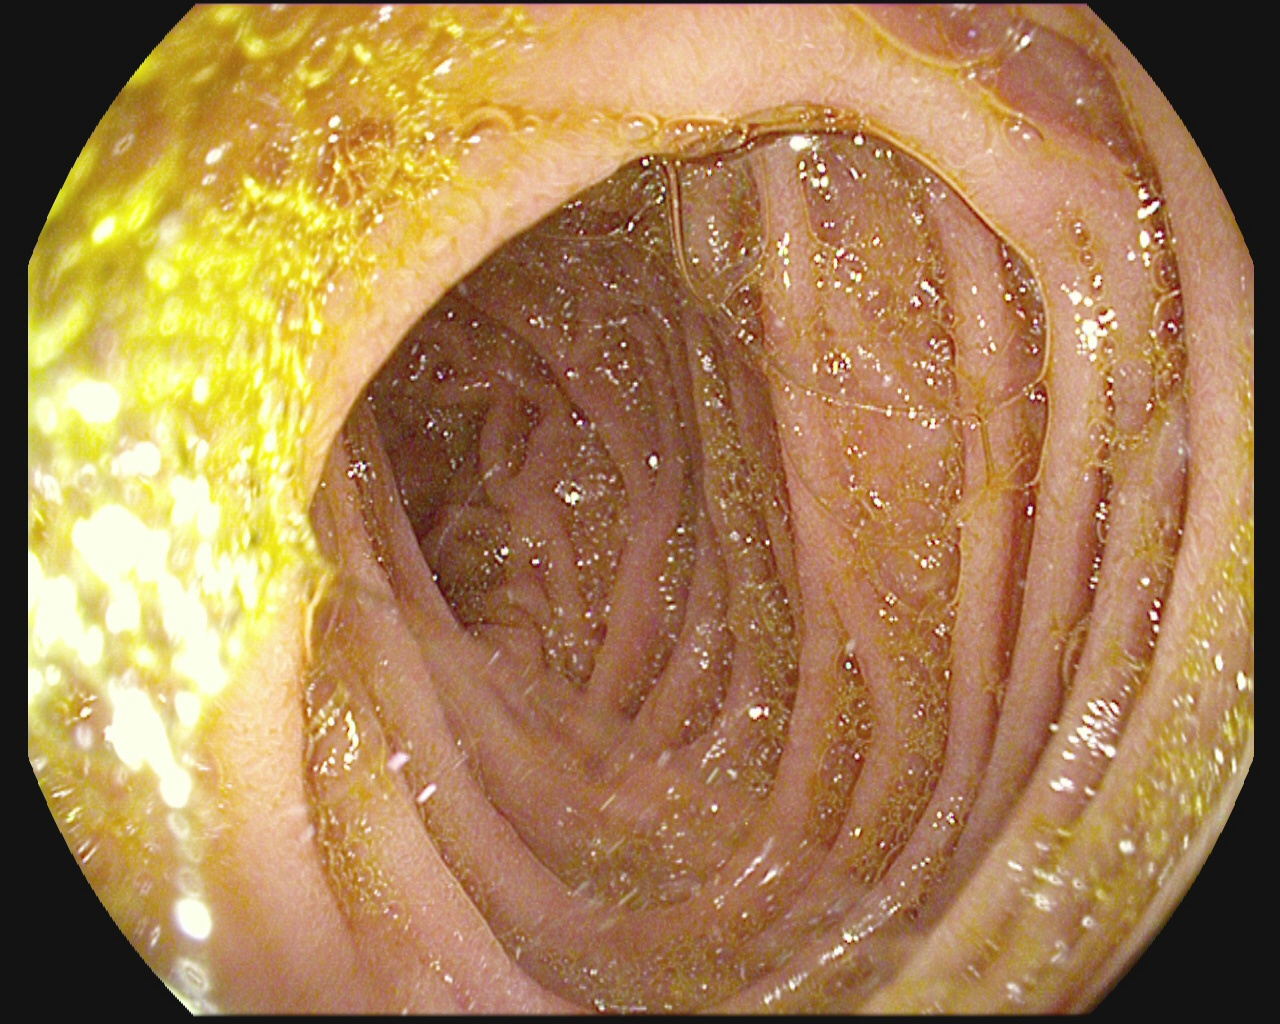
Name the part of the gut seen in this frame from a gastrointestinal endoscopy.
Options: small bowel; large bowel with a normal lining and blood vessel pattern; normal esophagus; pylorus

small bowel